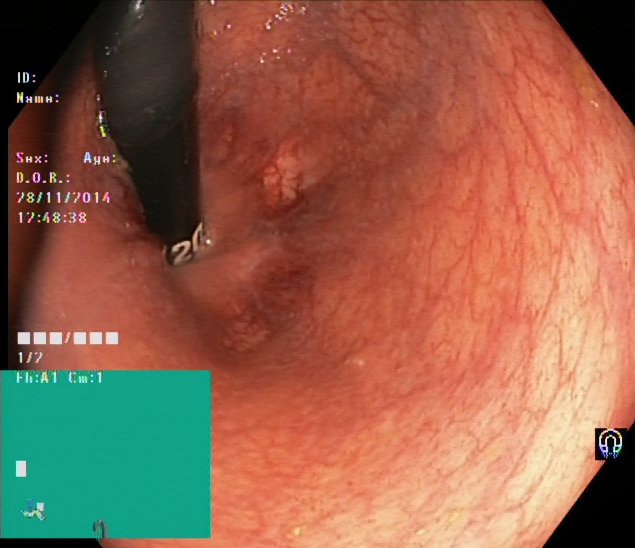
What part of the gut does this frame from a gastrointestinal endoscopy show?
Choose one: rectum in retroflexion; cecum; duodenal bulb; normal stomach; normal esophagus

rectum in retroflexion